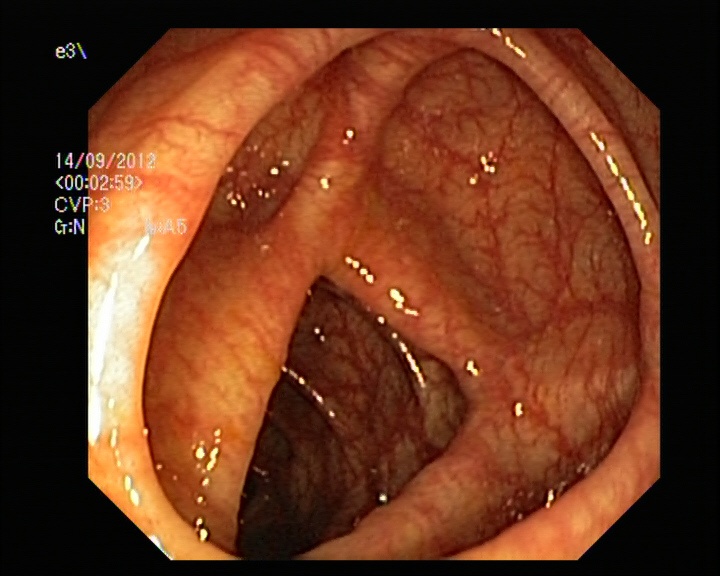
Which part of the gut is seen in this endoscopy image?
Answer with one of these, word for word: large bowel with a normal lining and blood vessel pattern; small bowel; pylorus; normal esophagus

large bowel with a normal lining and blood vessel pattern